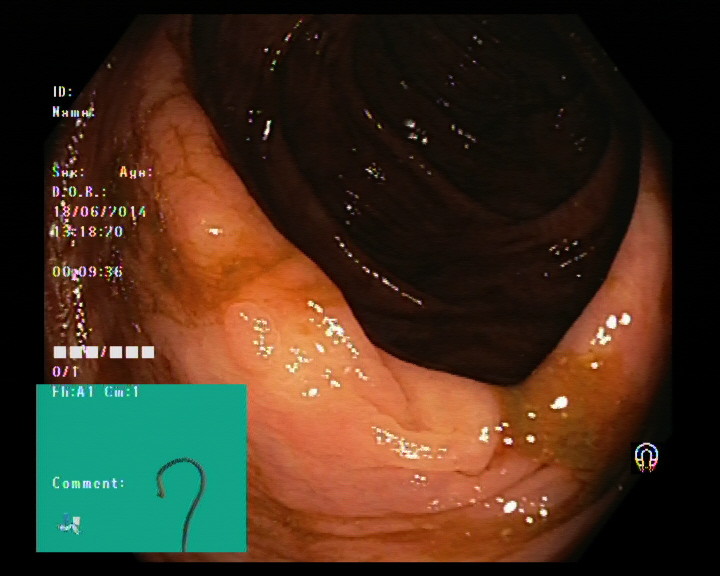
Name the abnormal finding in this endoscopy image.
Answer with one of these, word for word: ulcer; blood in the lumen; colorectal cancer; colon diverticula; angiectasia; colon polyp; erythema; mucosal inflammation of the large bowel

colon polyp